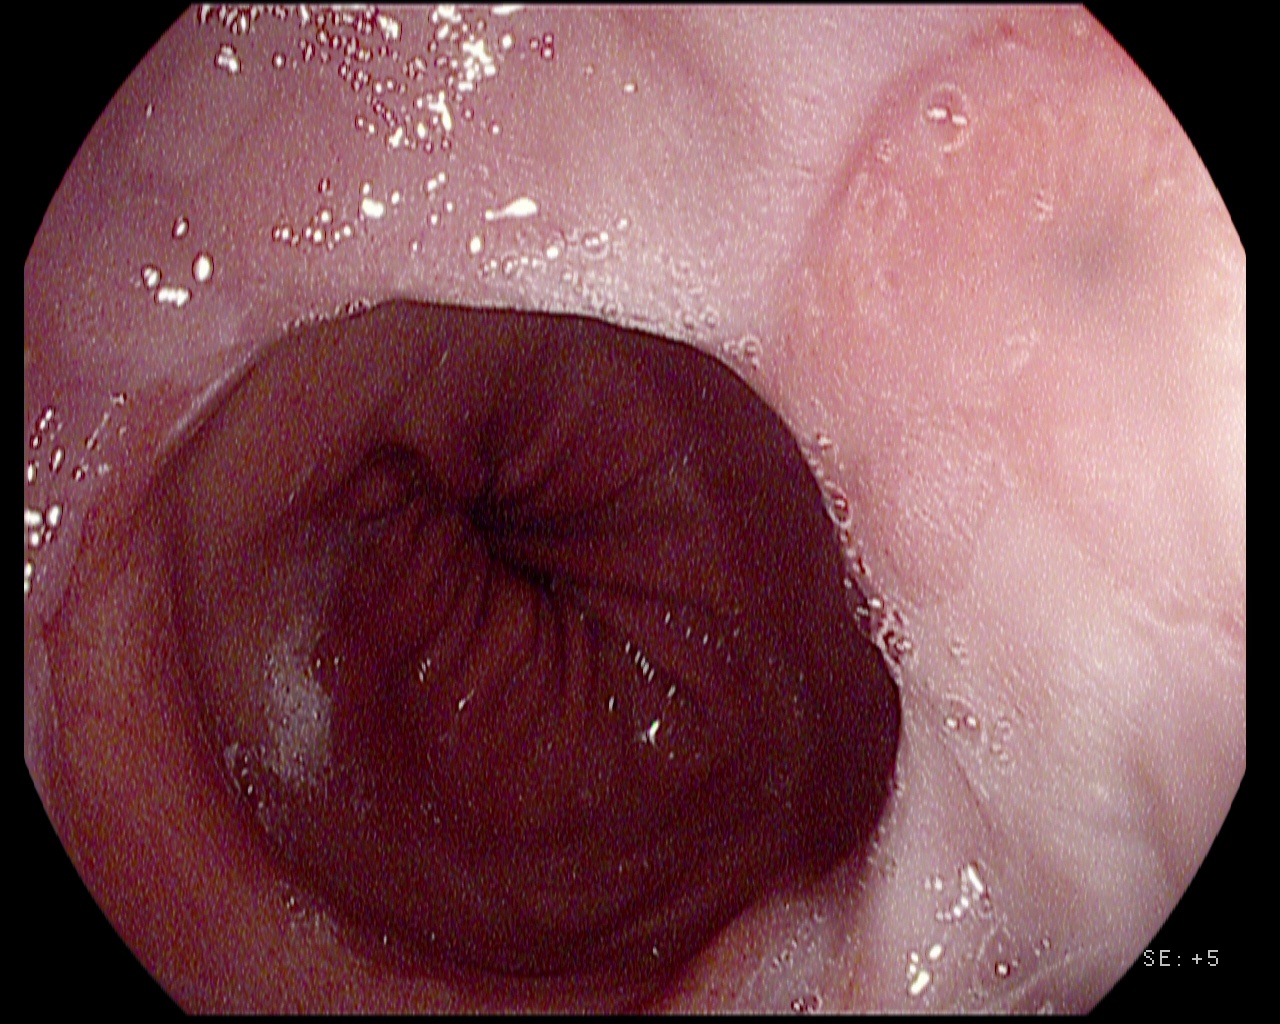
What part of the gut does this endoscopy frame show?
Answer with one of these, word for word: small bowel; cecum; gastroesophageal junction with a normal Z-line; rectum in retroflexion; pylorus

gastroesophageal junction with a normal Z-line